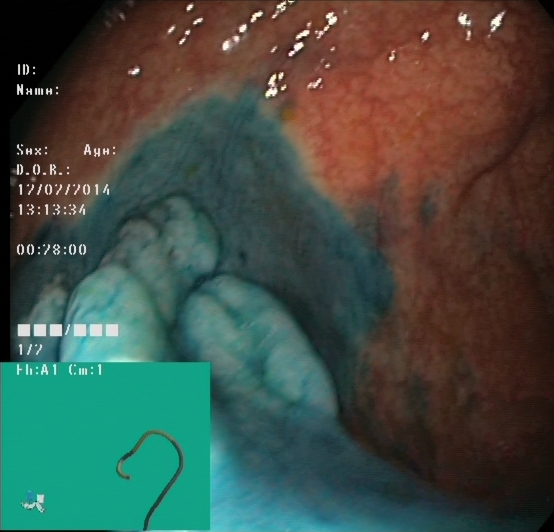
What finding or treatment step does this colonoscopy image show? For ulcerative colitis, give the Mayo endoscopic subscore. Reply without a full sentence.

dyed and lifted polyp (pre-resection)